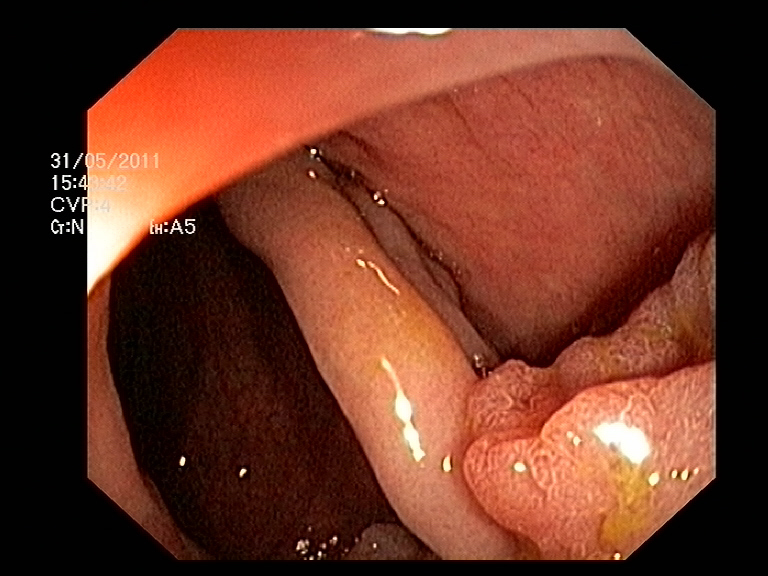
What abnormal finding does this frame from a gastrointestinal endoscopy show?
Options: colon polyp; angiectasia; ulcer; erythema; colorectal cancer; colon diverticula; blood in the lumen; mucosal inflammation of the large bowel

colon polyp